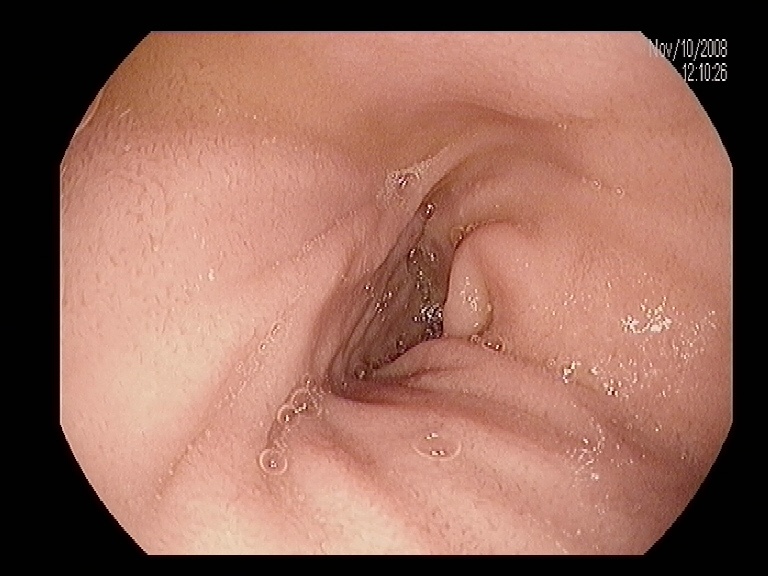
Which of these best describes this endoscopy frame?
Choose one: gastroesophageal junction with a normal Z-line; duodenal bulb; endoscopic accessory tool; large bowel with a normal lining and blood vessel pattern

duodenal bulb